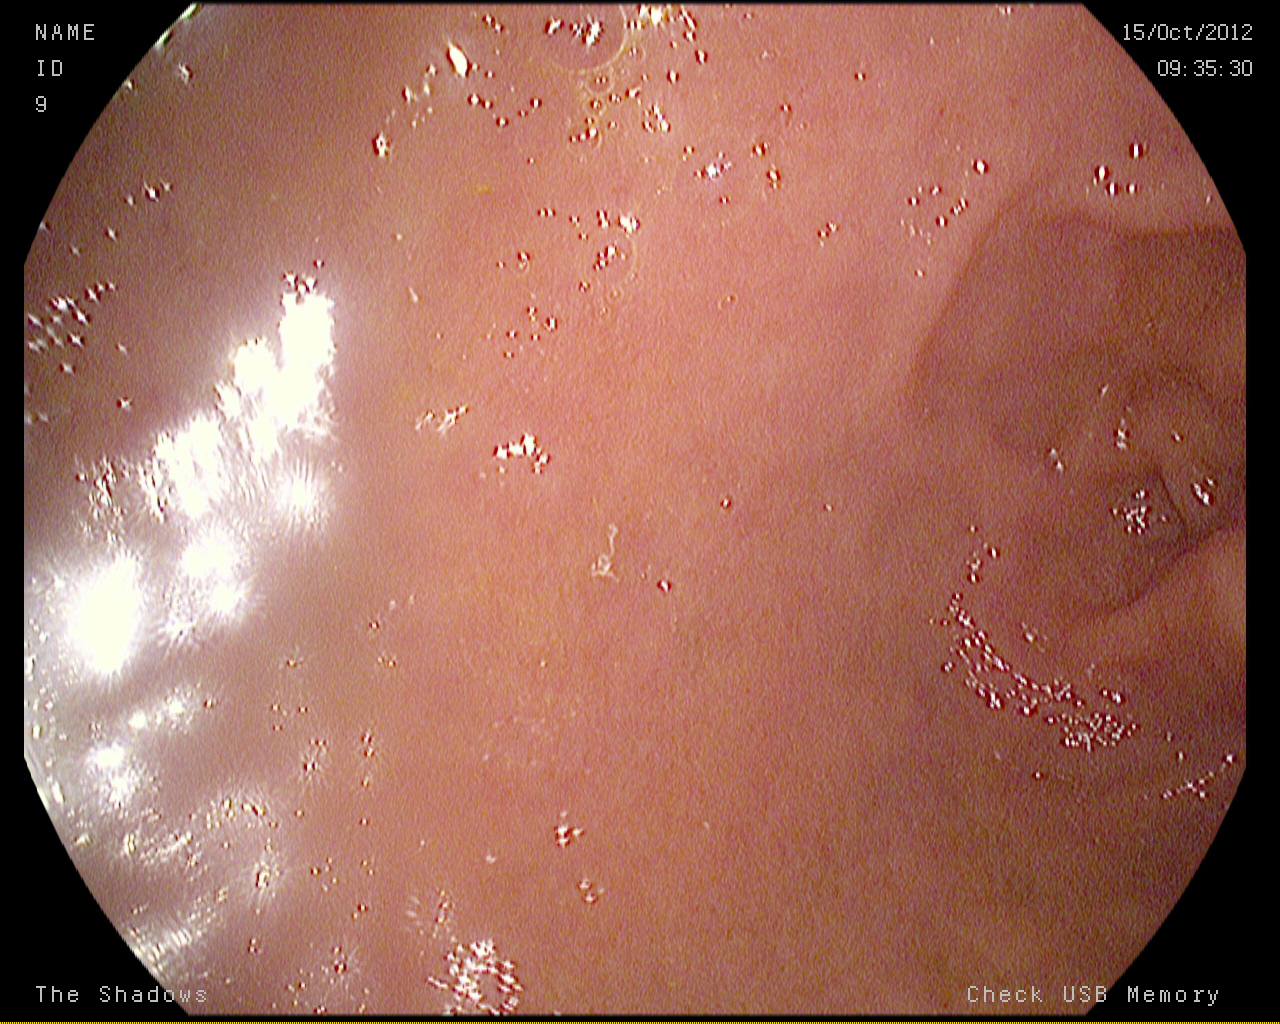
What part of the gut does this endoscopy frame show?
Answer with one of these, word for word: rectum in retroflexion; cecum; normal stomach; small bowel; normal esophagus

normal stomach